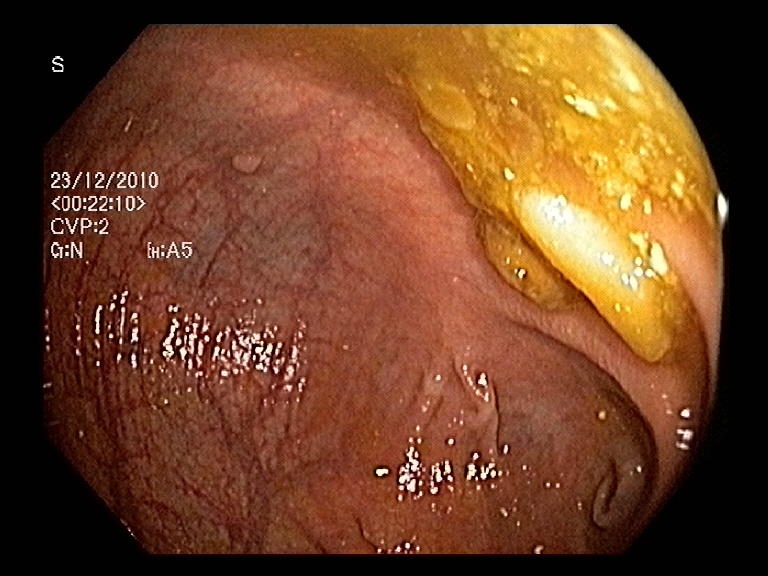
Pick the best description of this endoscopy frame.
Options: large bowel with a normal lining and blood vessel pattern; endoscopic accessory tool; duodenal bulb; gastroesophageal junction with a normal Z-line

large bowel with a normal lining and blood vessel pattern